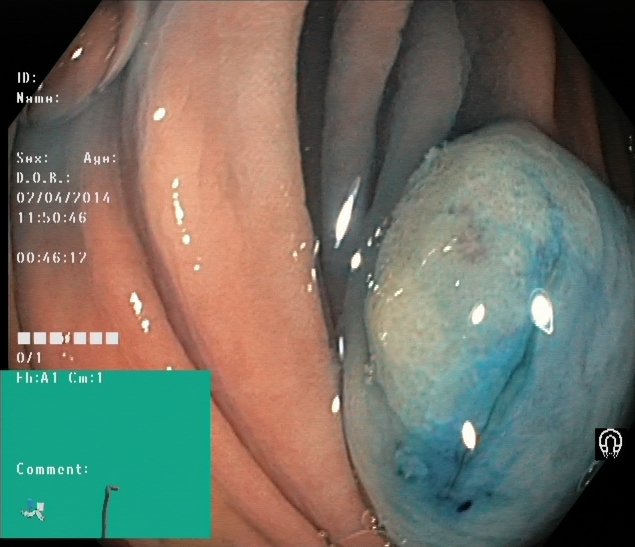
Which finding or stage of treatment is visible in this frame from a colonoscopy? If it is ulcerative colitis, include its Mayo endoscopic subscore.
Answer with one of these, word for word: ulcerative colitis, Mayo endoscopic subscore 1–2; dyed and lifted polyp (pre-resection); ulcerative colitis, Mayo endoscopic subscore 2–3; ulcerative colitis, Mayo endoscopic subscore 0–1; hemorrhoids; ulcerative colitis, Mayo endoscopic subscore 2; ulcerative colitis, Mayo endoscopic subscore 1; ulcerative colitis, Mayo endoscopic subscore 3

dyed and lifted polyp (pre-resection)